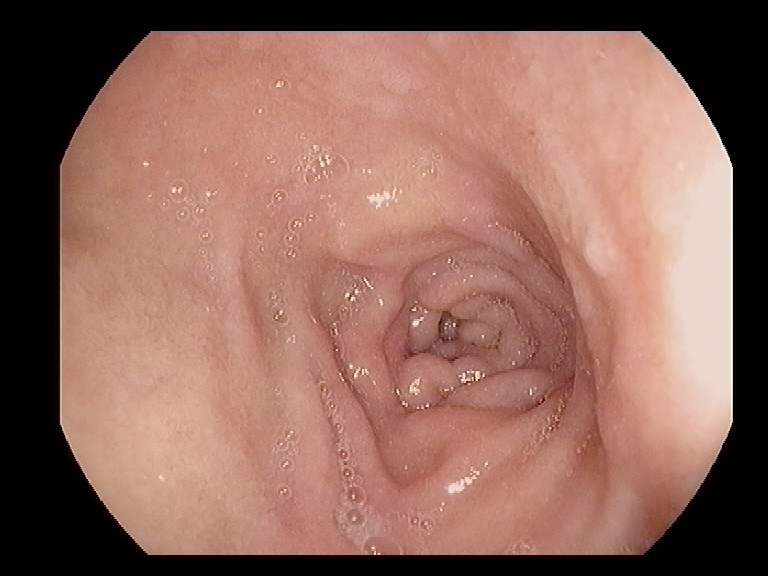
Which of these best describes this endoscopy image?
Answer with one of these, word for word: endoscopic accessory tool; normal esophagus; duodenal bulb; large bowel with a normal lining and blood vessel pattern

duodenal bulb